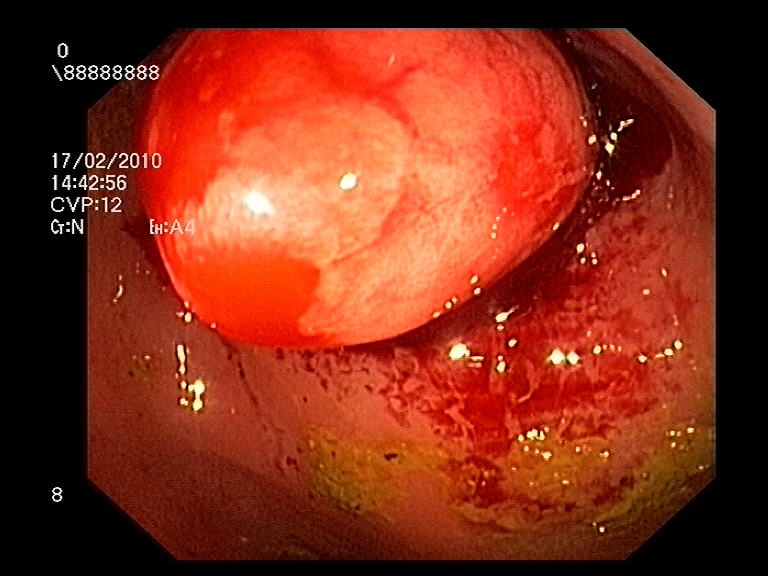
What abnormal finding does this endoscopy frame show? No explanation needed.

colon polyp